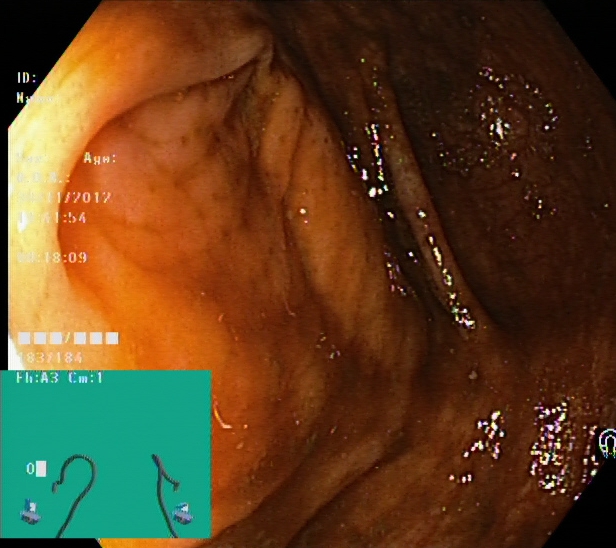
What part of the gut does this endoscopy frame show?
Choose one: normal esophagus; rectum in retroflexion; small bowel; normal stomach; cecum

cecum